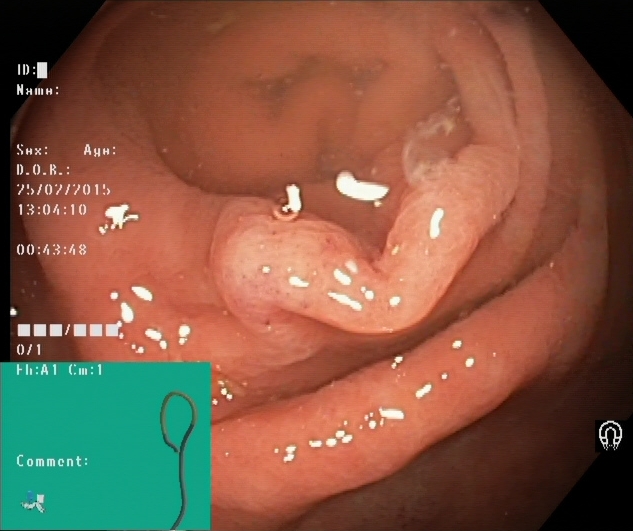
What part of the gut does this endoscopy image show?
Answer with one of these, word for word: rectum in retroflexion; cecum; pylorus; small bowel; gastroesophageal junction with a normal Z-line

cecum